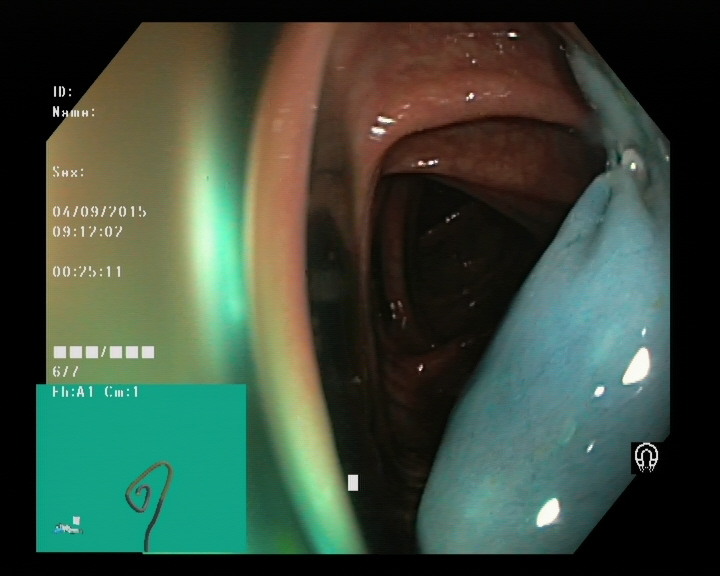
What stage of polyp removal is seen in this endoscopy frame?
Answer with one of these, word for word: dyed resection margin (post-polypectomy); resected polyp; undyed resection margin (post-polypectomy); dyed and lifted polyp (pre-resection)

dyed and lifted polyp (pre-resection)